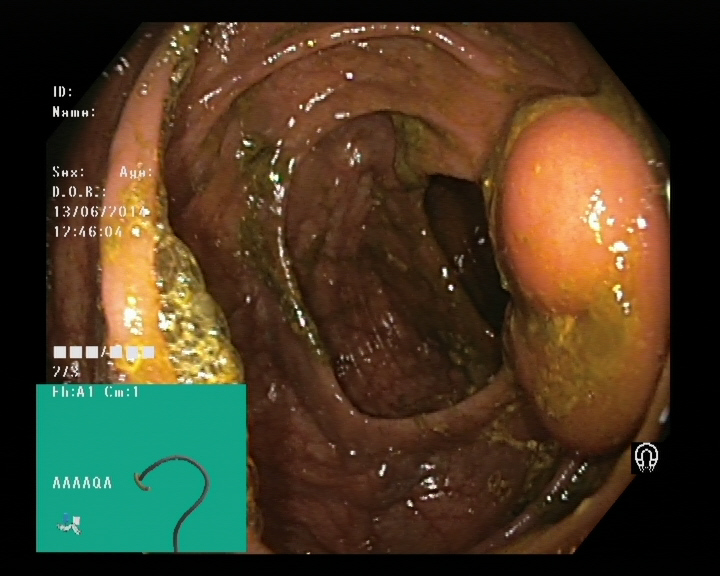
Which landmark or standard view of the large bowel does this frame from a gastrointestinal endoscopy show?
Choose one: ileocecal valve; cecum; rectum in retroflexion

ileocecal valve